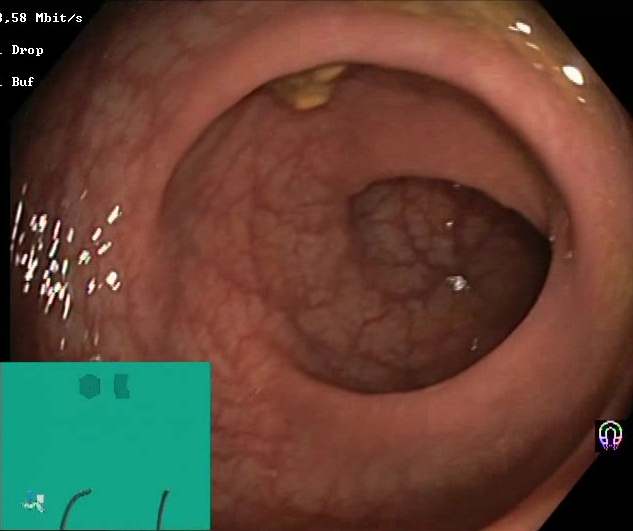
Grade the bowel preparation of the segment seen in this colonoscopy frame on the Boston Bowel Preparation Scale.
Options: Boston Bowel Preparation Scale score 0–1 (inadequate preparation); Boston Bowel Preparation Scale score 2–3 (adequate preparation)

Boston Bowel Preparation Scale score 2–3 (adequate preparation)